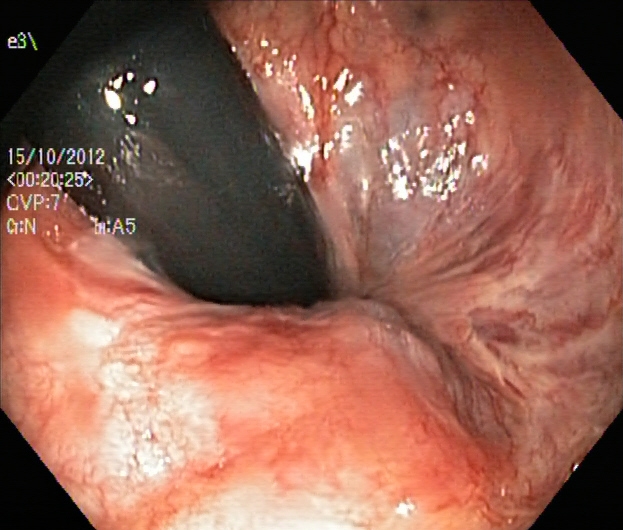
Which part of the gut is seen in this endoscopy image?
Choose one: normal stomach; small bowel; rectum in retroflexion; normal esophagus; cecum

rectum in retroflexion